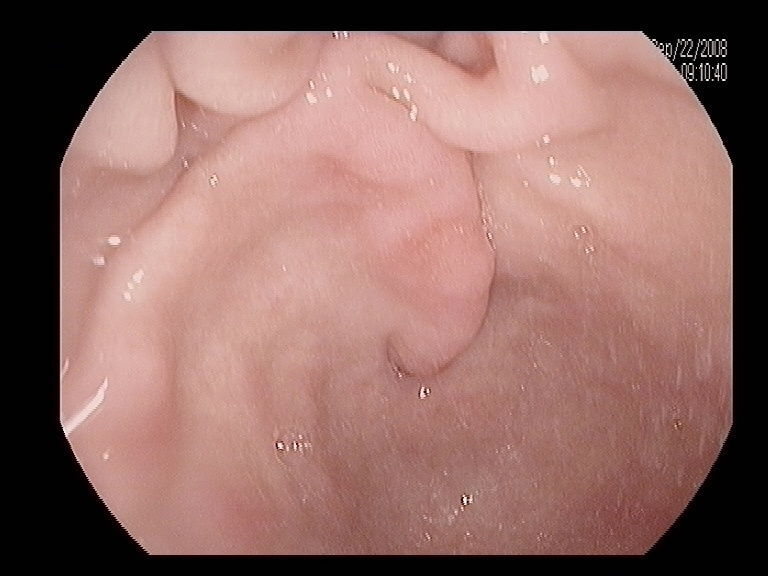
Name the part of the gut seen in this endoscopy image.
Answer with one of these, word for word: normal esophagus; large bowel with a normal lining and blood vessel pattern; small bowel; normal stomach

normal stomach